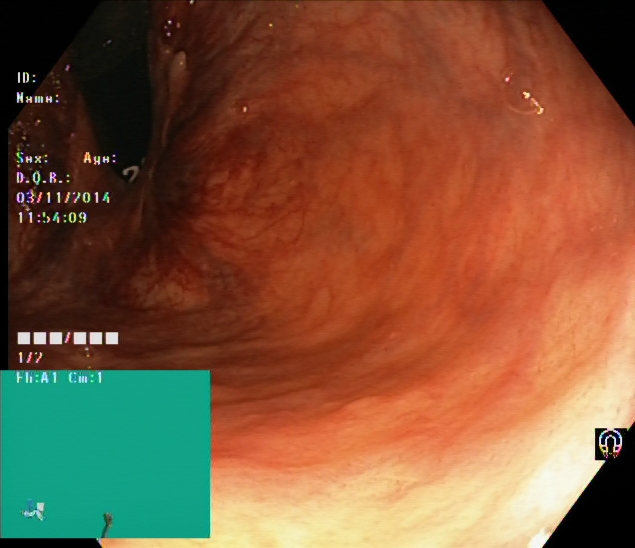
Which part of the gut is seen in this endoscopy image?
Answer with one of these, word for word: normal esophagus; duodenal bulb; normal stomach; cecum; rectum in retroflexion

rectum in retroflexion